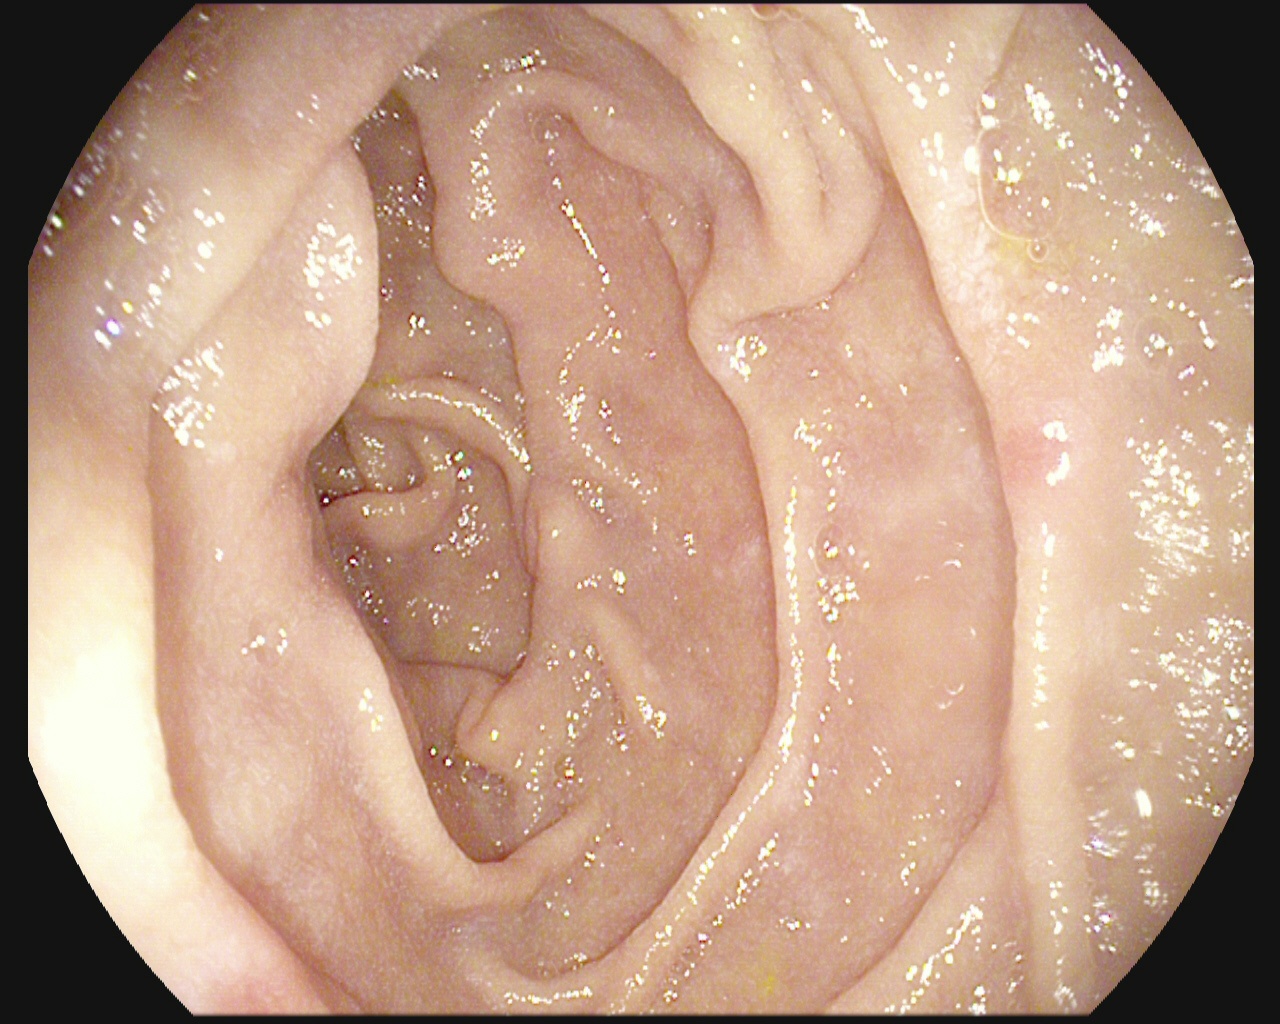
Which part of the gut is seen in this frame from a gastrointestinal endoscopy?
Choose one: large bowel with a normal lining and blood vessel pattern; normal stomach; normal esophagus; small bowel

small bowel